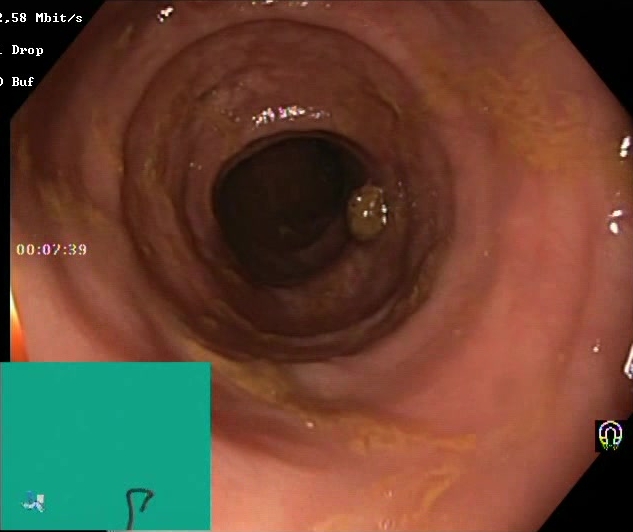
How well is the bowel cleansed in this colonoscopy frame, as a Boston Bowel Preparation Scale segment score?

Boston Bowel Preparation Scale score 2–3 (adequate preparation)